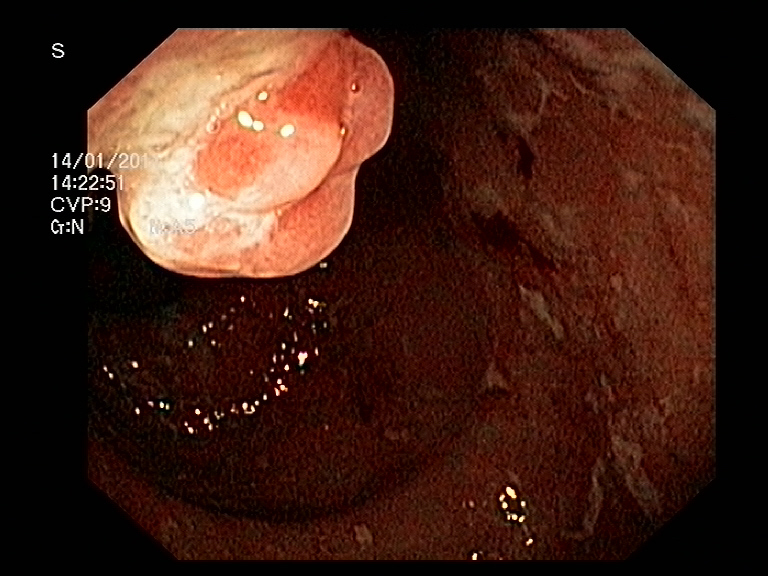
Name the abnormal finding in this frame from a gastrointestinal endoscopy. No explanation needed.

colon polyp